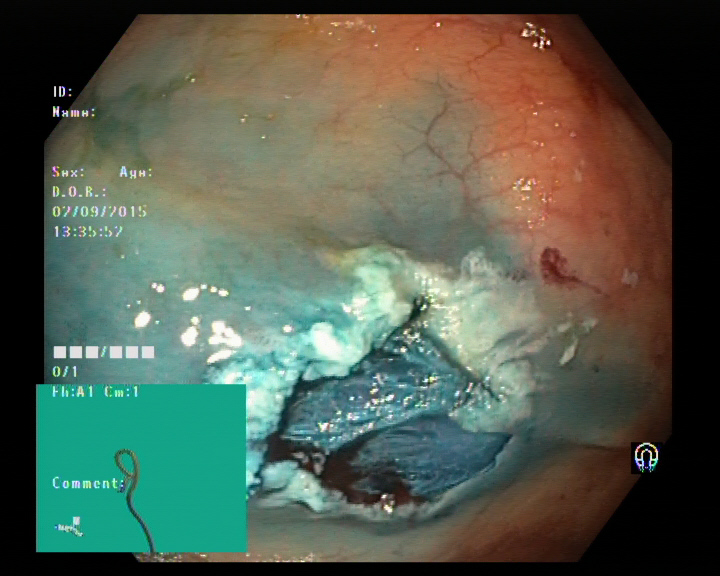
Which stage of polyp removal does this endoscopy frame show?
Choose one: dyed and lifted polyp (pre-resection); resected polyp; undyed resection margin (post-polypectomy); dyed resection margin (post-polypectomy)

dyed resection margin (post-polypectomy)